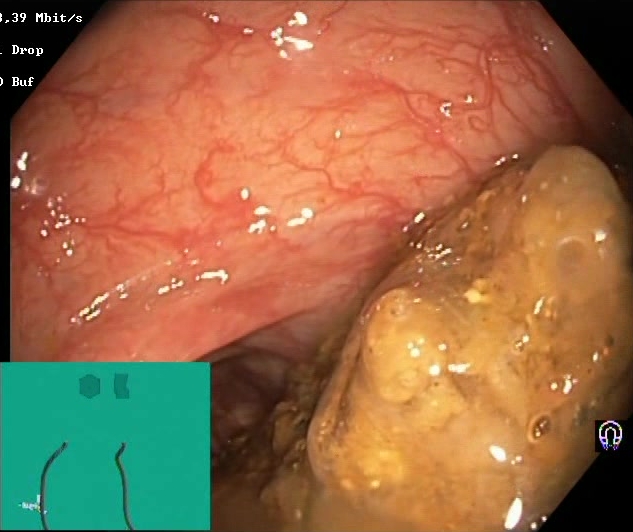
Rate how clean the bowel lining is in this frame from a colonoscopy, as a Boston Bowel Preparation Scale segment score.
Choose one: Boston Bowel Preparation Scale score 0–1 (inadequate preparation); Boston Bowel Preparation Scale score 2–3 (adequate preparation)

Boston Bowel Preparation Scale score 0–1 (inadequate preparation)